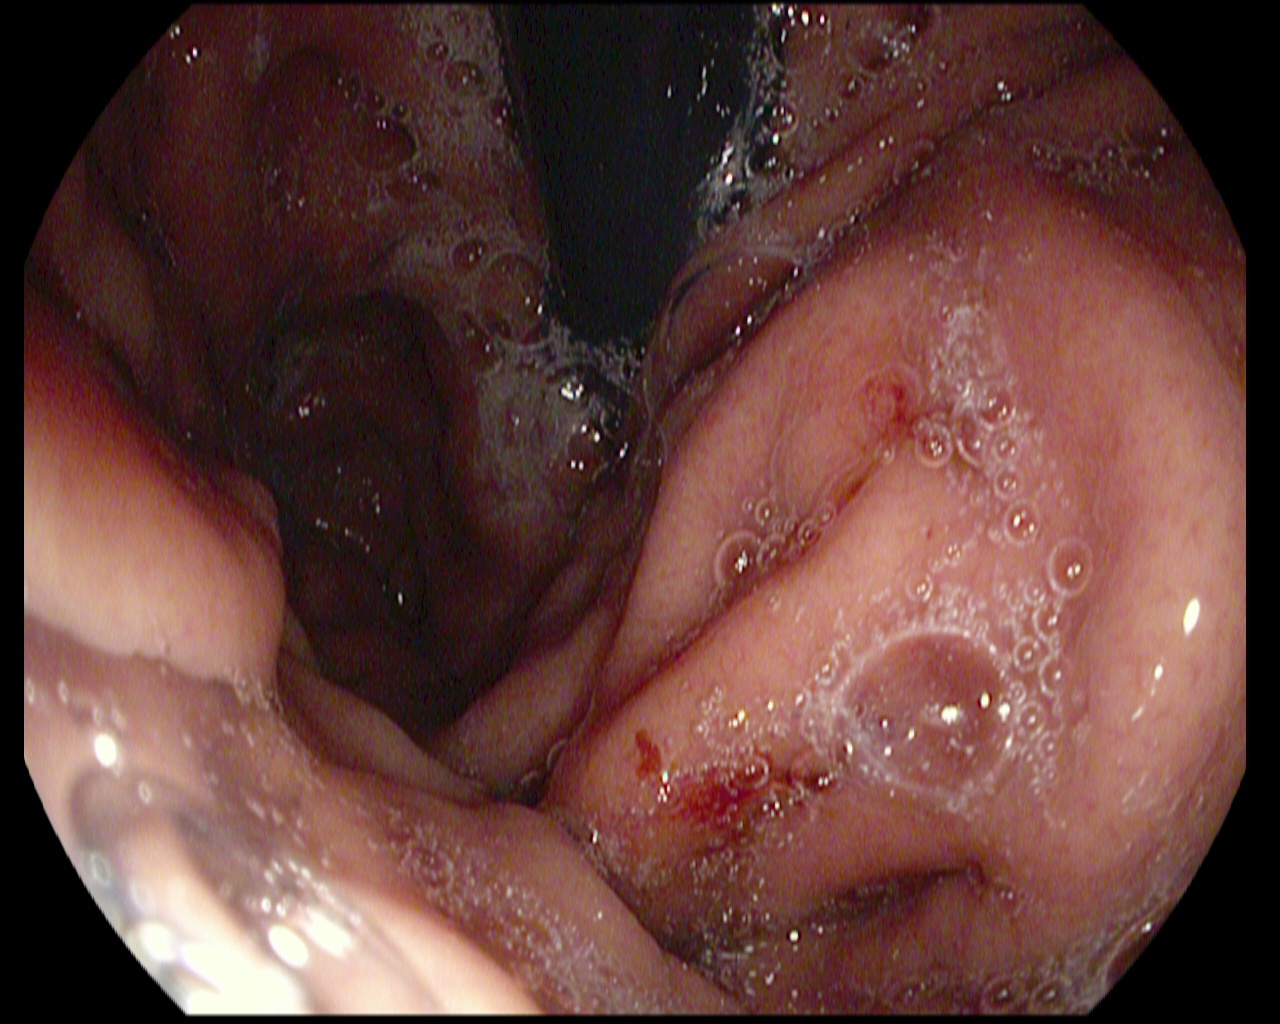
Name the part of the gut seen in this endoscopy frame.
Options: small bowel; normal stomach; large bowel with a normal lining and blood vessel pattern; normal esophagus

normal stomach